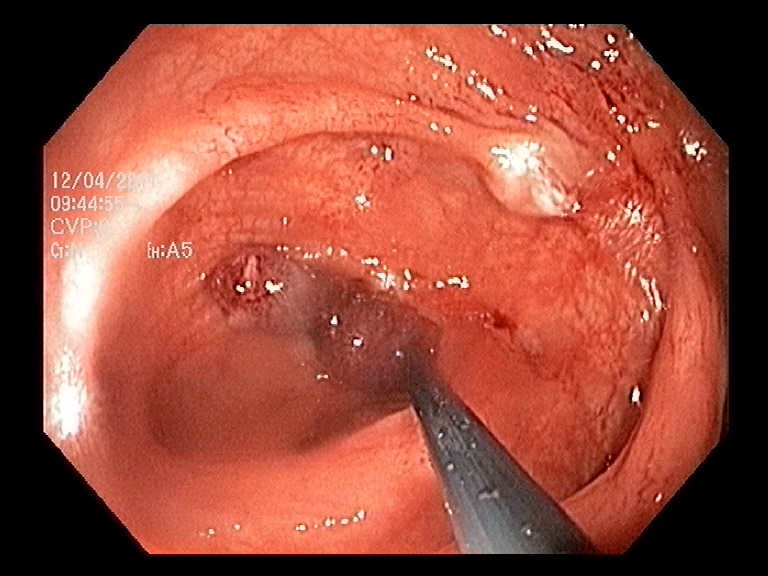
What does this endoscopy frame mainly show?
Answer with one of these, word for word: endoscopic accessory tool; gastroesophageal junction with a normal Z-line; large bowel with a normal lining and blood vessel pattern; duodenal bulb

endoscopic accessory tool